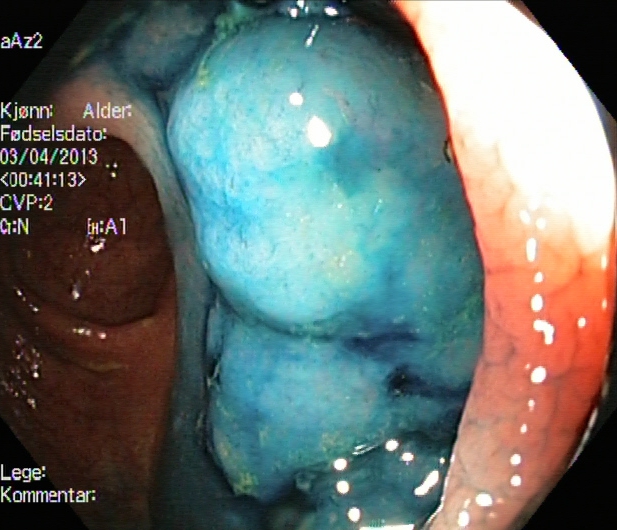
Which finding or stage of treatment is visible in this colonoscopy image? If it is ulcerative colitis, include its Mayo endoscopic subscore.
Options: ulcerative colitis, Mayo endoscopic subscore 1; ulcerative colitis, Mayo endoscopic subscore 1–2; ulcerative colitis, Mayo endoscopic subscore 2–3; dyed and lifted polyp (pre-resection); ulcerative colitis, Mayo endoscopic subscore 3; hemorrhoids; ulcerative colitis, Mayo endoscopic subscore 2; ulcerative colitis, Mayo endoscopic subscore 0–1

dyed and lifted polyp (pre-resection)